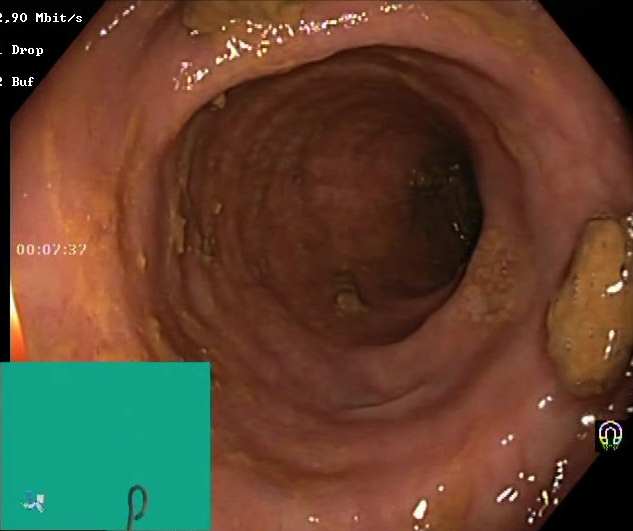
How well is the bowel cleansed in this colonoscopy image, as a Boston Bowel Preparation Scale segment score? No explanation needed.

Boston Bowel Preparation Scale score 2–3 (adequate preparation)